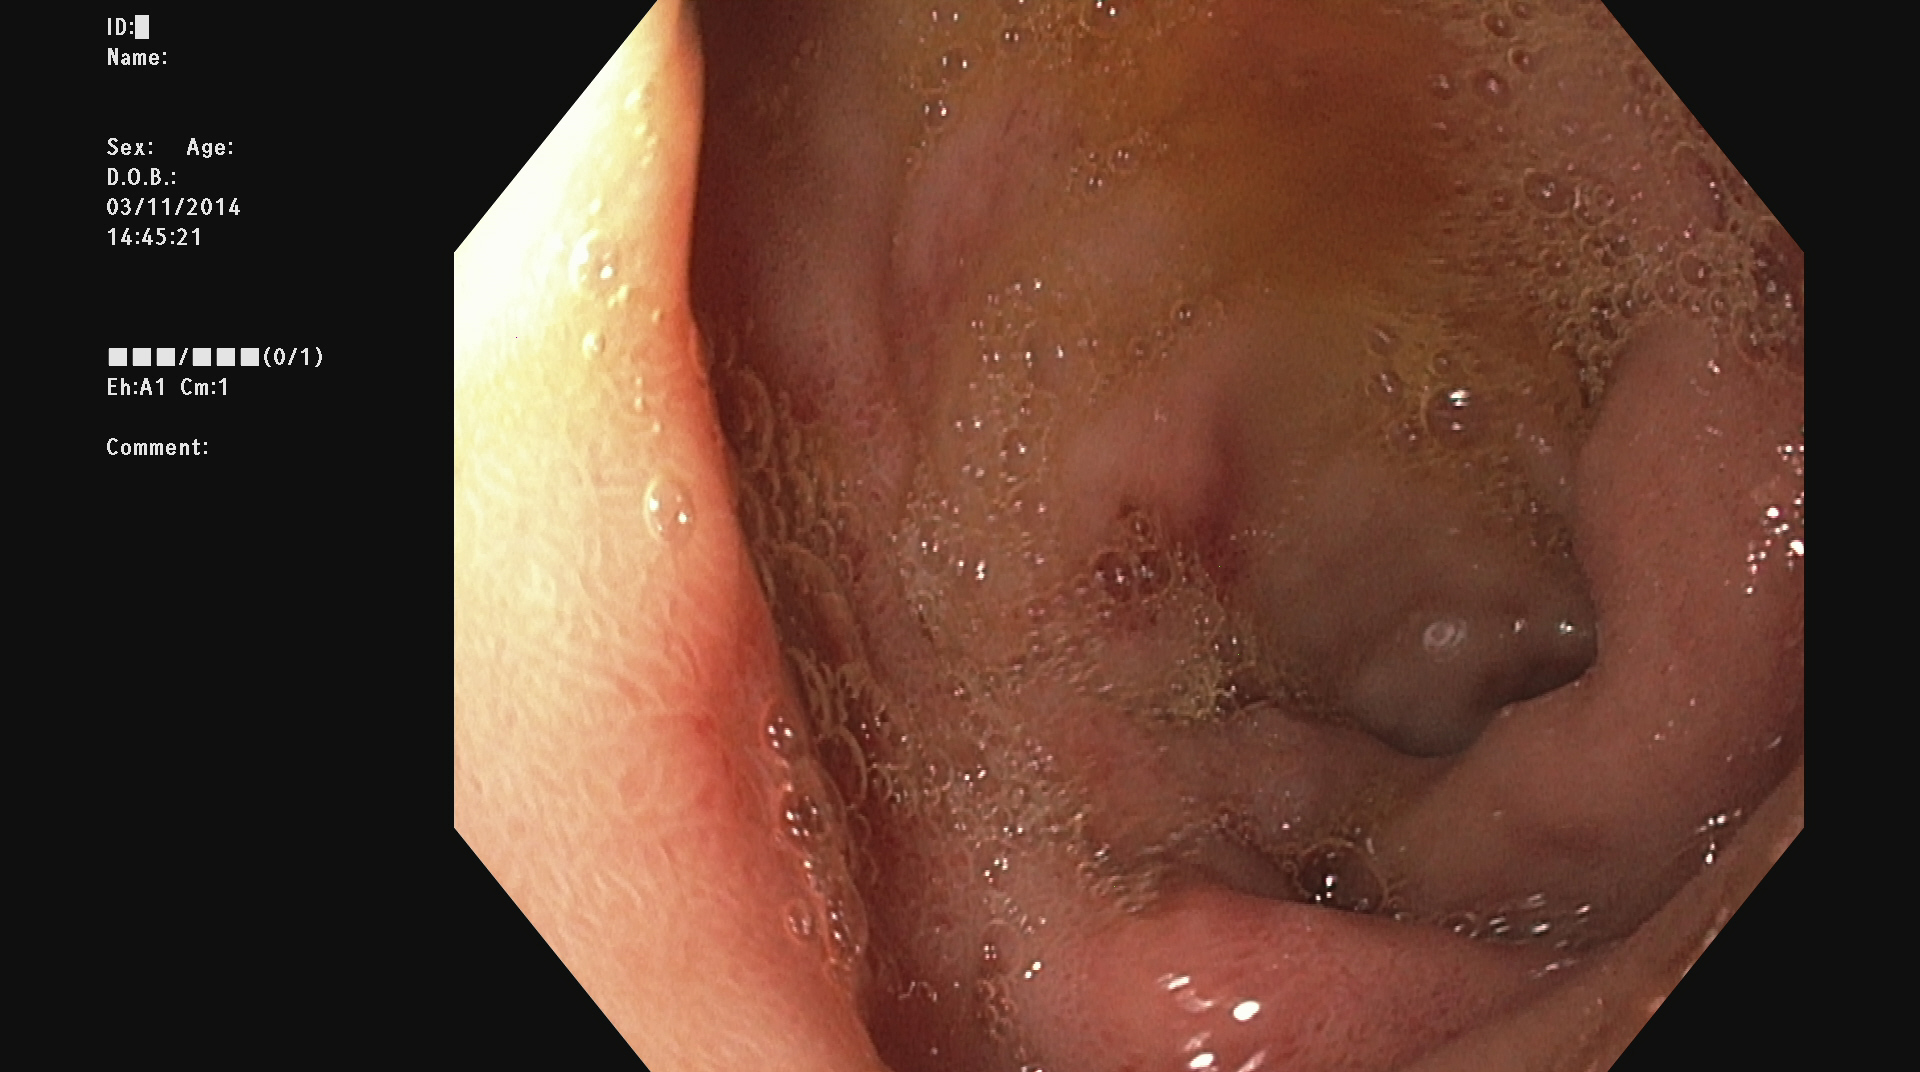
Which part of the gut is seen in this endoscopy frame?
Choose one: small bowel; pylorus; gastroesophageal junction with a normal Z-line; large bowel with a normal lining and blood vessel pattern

small bowel